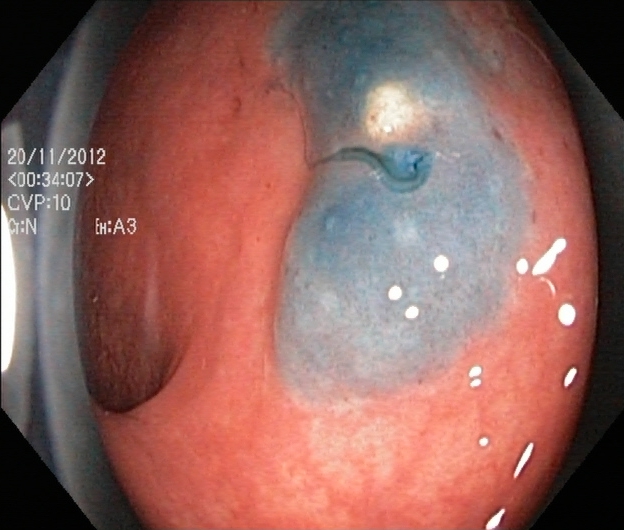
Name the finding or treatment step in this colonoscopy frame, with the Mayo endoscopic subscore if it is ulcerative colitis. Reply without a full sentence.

dyed and lifted polyp (pre-resection)